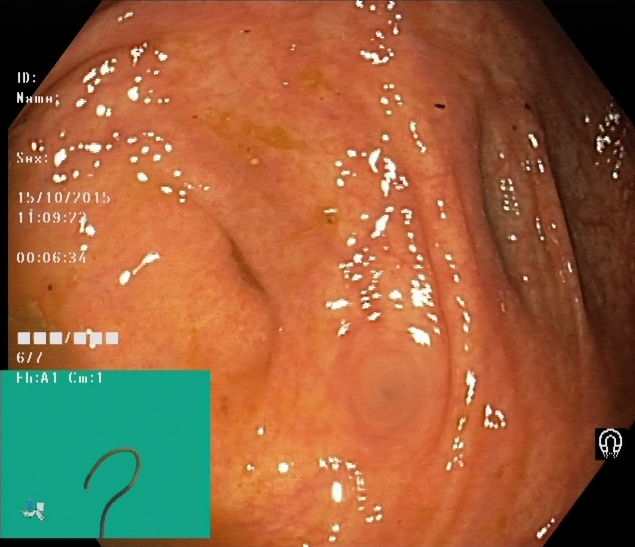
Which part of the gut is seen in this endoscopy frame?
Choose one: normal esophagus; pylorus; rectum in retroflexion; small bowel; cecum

cecum